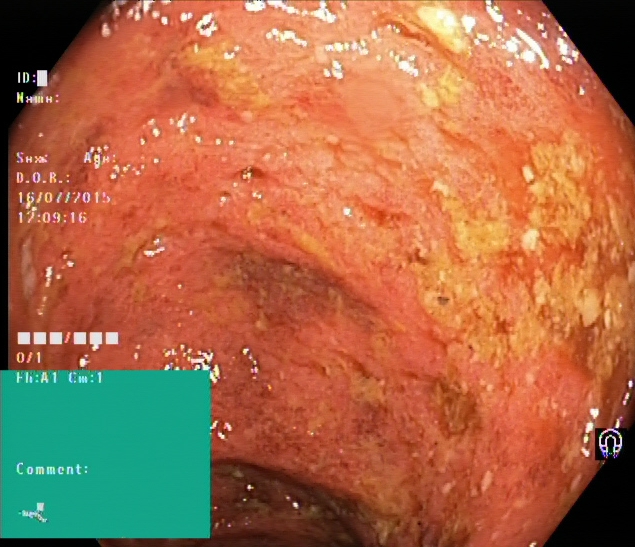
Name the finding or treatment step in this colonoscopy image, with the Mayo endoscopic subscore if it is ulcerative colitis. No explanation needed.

ulcerative colitis, Mayo endoscopic subscore 2